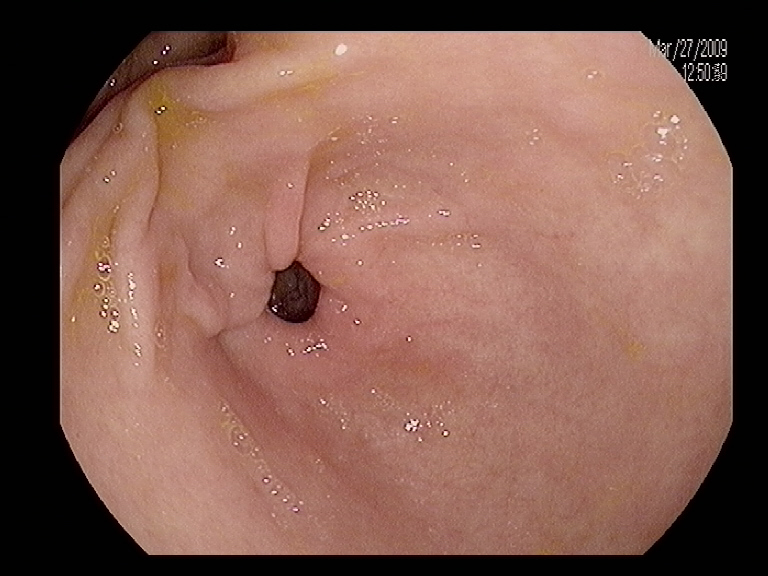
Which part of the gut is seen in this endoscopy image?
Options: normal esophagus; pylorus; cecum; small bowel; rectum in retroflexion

pylorus